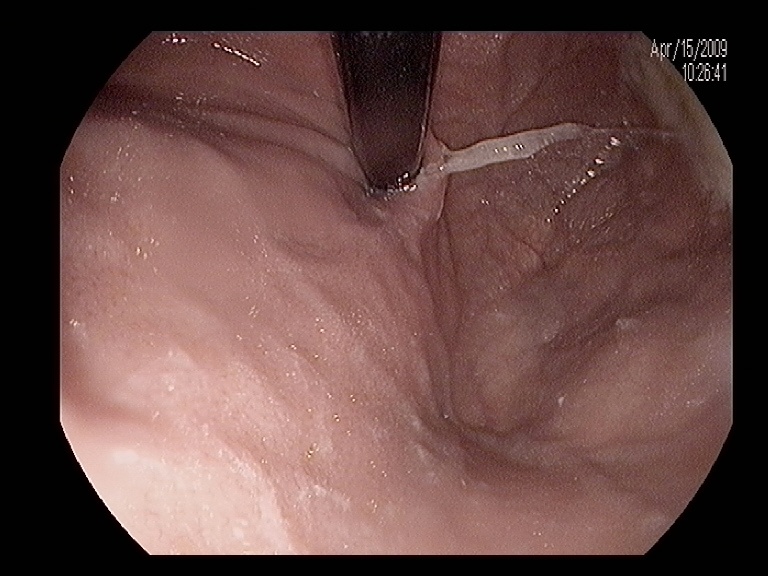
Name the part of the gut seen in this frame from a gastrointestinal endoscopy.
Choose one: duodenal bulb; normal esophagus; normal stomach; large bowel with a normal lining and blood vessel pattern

normal stomach